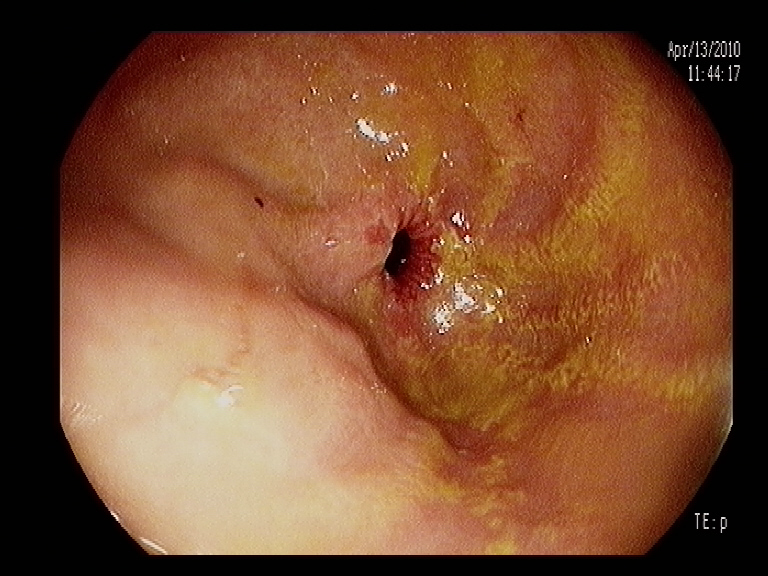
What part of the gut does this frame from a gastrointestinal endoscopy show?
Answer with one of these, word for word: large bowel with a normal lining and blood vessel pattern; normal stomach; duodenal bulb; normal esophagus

large bowel with a normal lining and blood vessel pattern